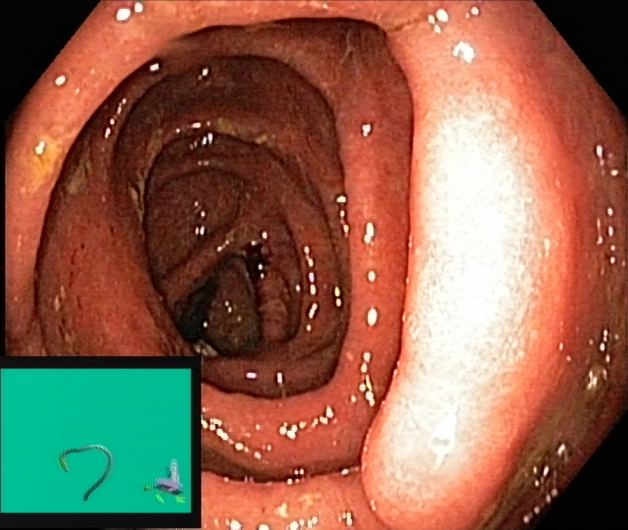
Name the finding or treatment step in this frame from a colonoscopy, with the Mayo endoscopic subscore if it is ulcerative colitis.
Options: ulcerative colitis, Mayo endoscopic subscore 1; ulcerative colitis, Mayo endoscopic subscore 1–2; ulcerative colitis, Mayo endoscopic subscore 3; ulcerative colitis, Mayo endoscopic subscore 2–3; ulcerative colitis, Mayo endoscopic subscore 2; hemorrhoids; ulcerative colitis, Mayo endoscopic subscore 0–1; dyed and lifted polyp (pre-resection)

ulcerative colitis, Mayo endoscopic subscore 2